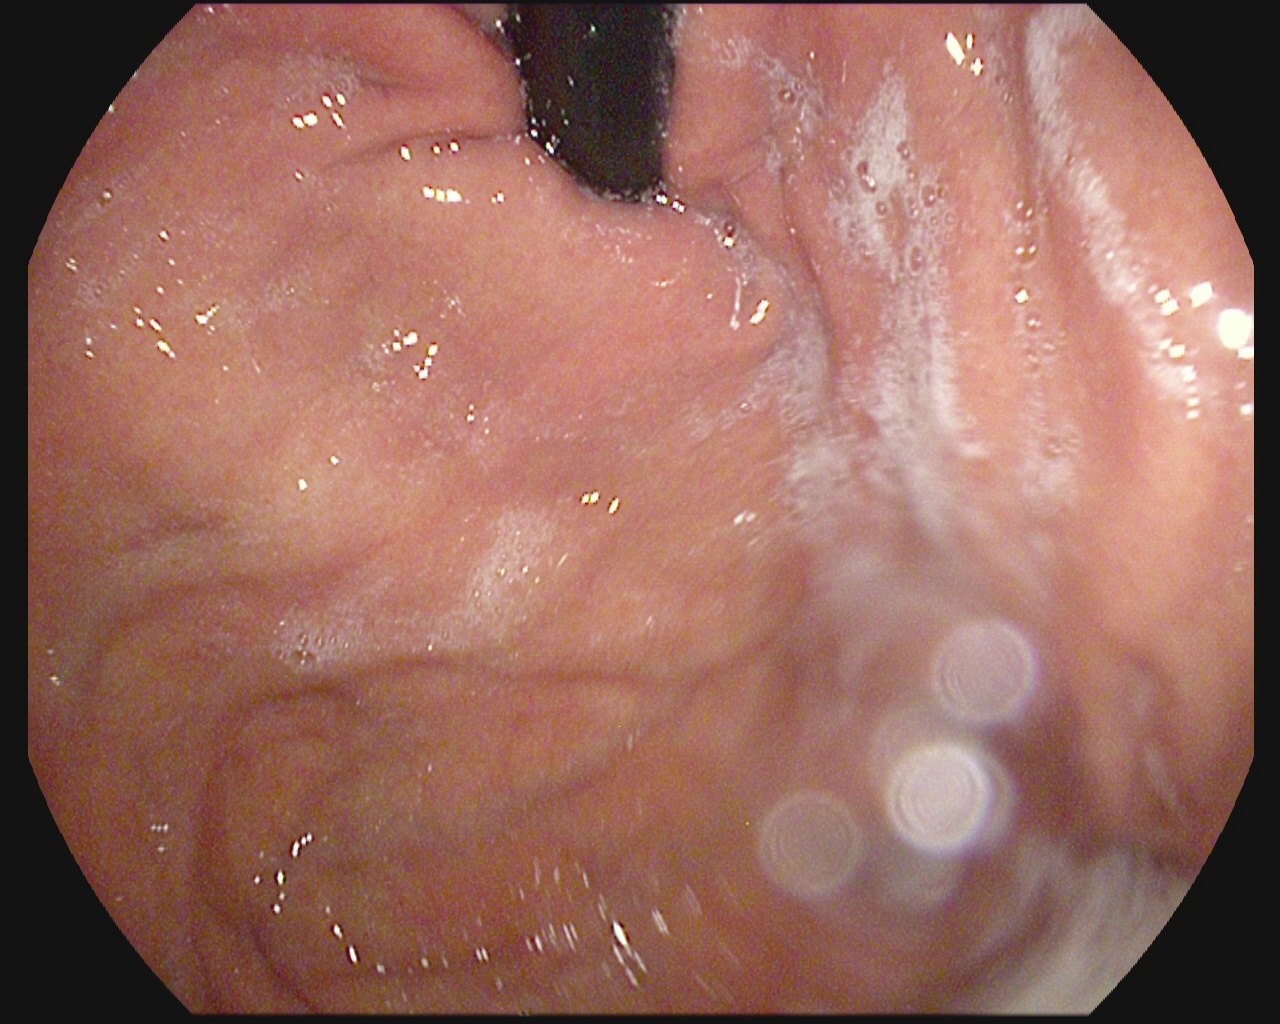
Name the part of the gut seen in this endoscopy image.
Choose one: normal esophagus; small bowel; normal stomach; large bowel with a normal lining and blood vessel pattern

normal stomach